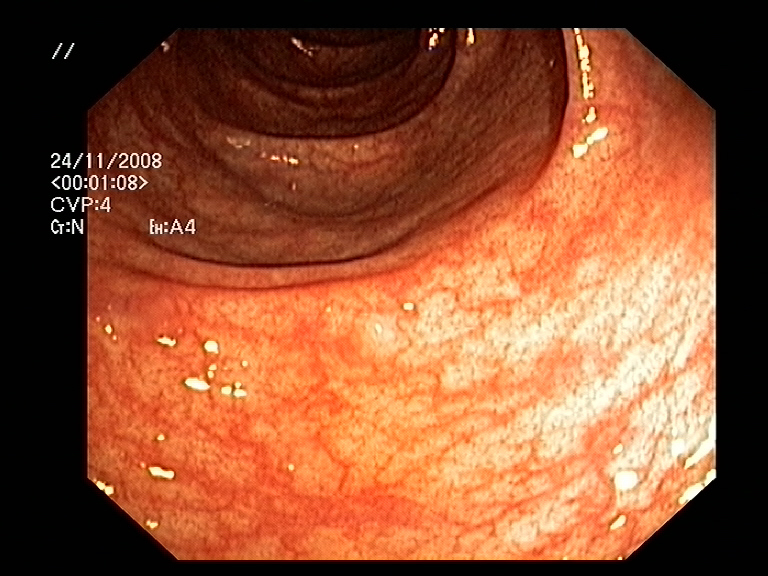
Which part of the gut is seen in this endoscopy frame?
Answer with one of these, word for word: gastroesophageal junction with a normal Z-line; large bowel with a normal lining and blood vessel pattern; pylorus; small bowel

large bowel with a normal lining and blood vessel pattern